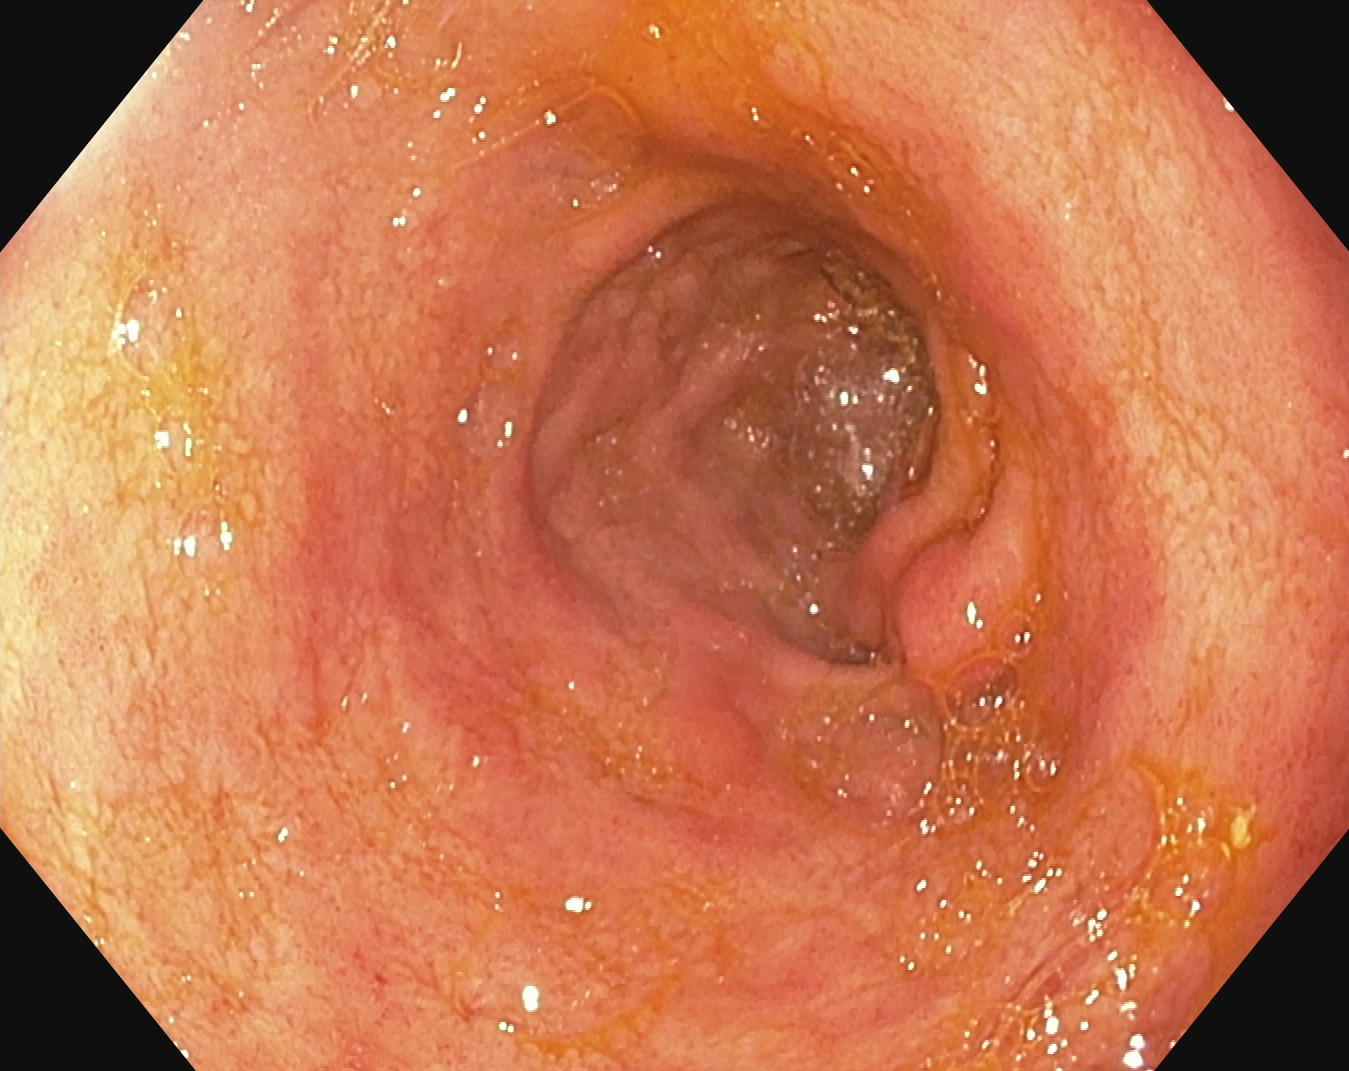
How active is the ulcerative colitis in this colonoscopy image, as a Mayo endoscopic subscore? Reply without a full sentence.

ulcerative colitis, Mayo endoscopic subscore 1